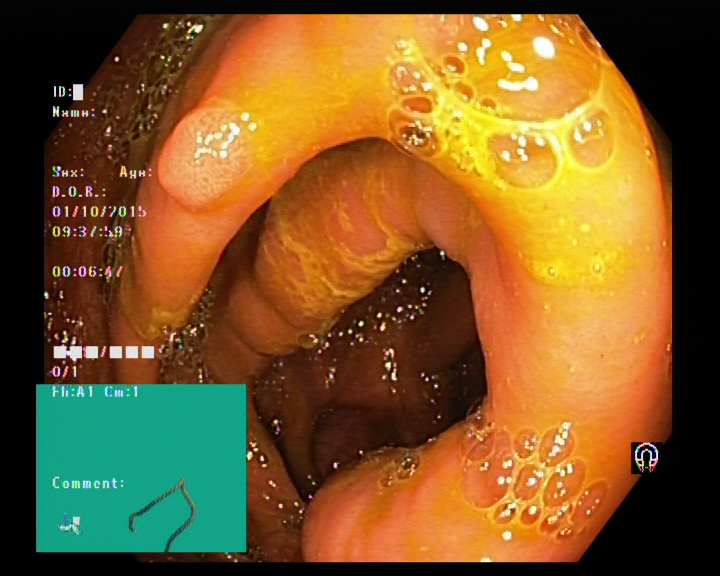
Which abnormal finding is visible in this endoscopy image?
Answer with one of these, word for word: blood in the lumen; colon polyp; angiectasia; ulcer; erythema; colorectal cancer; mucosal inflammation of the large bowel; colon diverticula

colon polyp